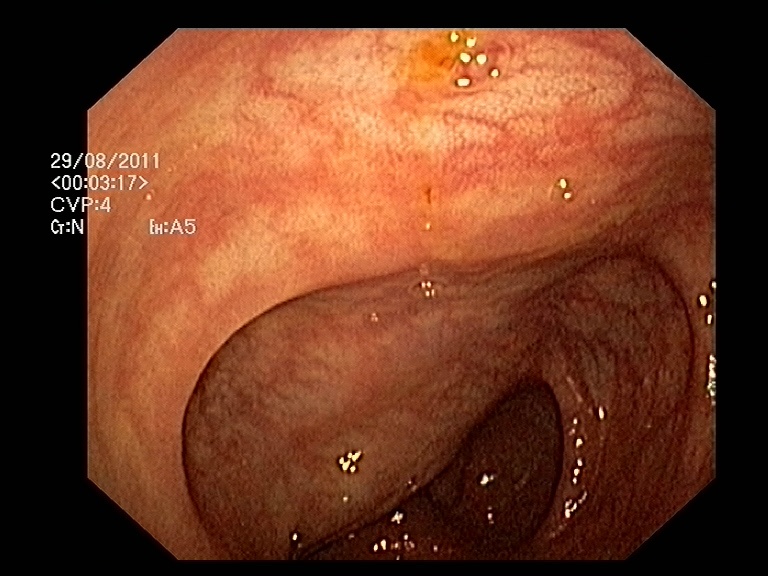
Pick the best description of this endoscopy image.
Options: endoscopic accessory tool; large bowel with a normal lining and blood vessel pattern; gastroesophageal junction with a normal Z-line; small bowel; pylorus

large bowel with a normal lining and blood vessel pattern